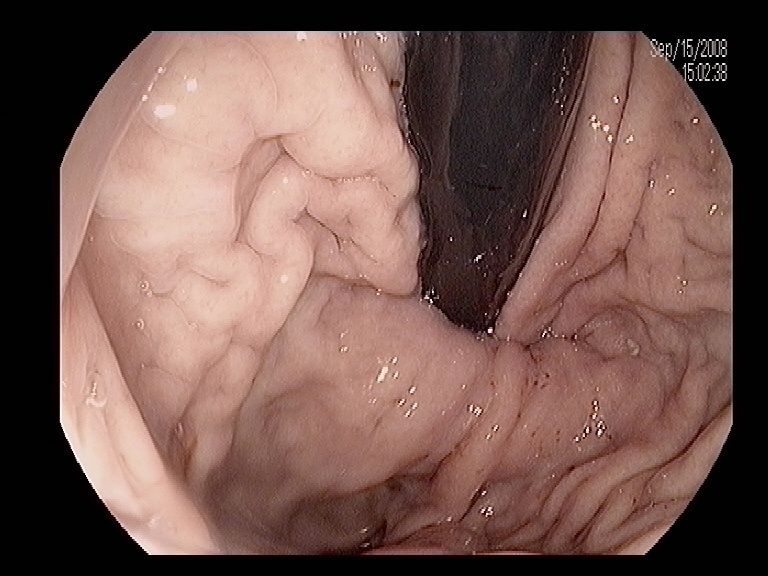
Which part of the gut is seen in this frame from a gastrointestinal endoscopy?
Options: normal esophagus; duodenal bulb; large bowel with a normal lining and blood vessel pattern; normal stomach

normal stomach